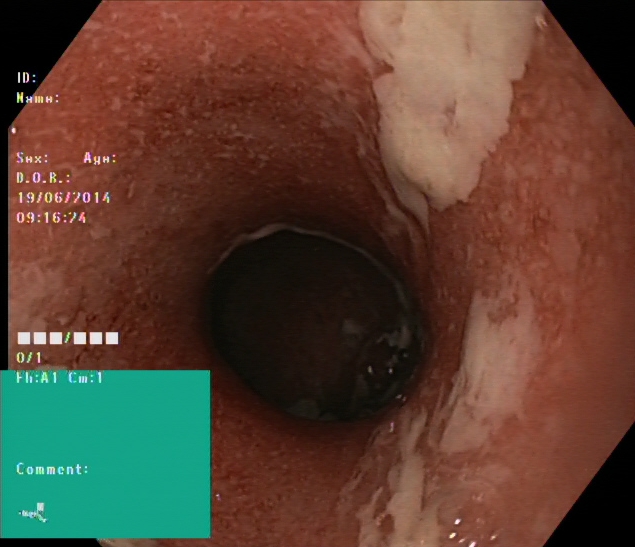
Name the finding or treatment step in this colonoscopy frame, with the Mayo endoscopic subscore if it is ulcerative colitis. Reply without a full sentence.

ulcerative colitis, Mayo endoscopic subscore 2